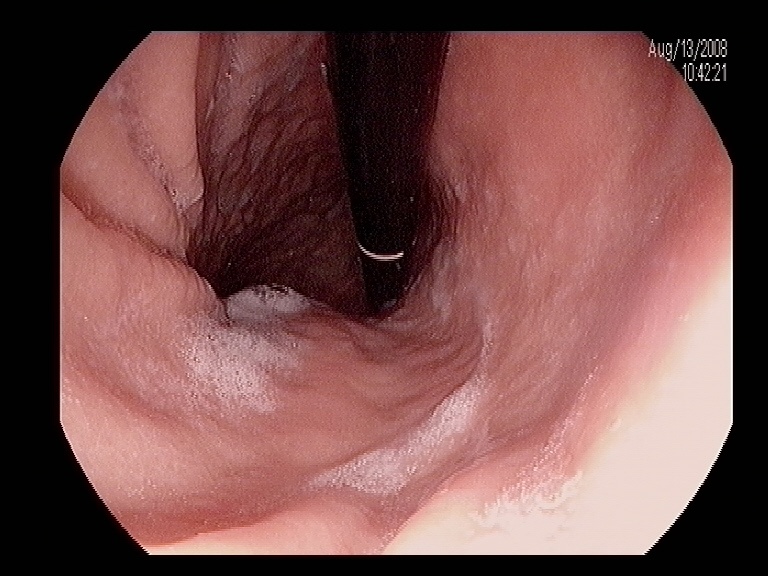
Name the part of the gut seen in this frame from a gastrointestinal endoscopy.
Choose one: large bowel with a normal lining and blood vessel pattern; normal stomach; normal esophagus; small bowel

normal stomach